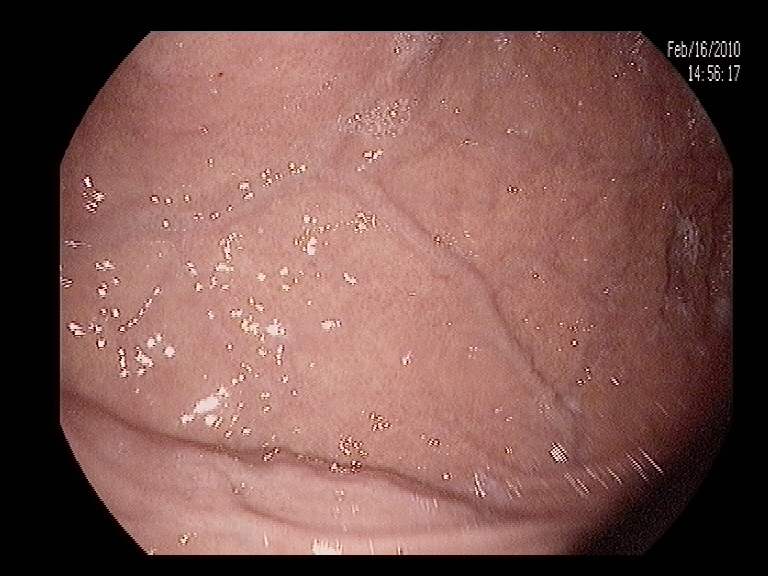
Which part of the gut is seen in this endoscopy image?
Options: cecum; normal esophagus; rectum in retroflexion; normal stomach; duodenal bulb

normal stomach